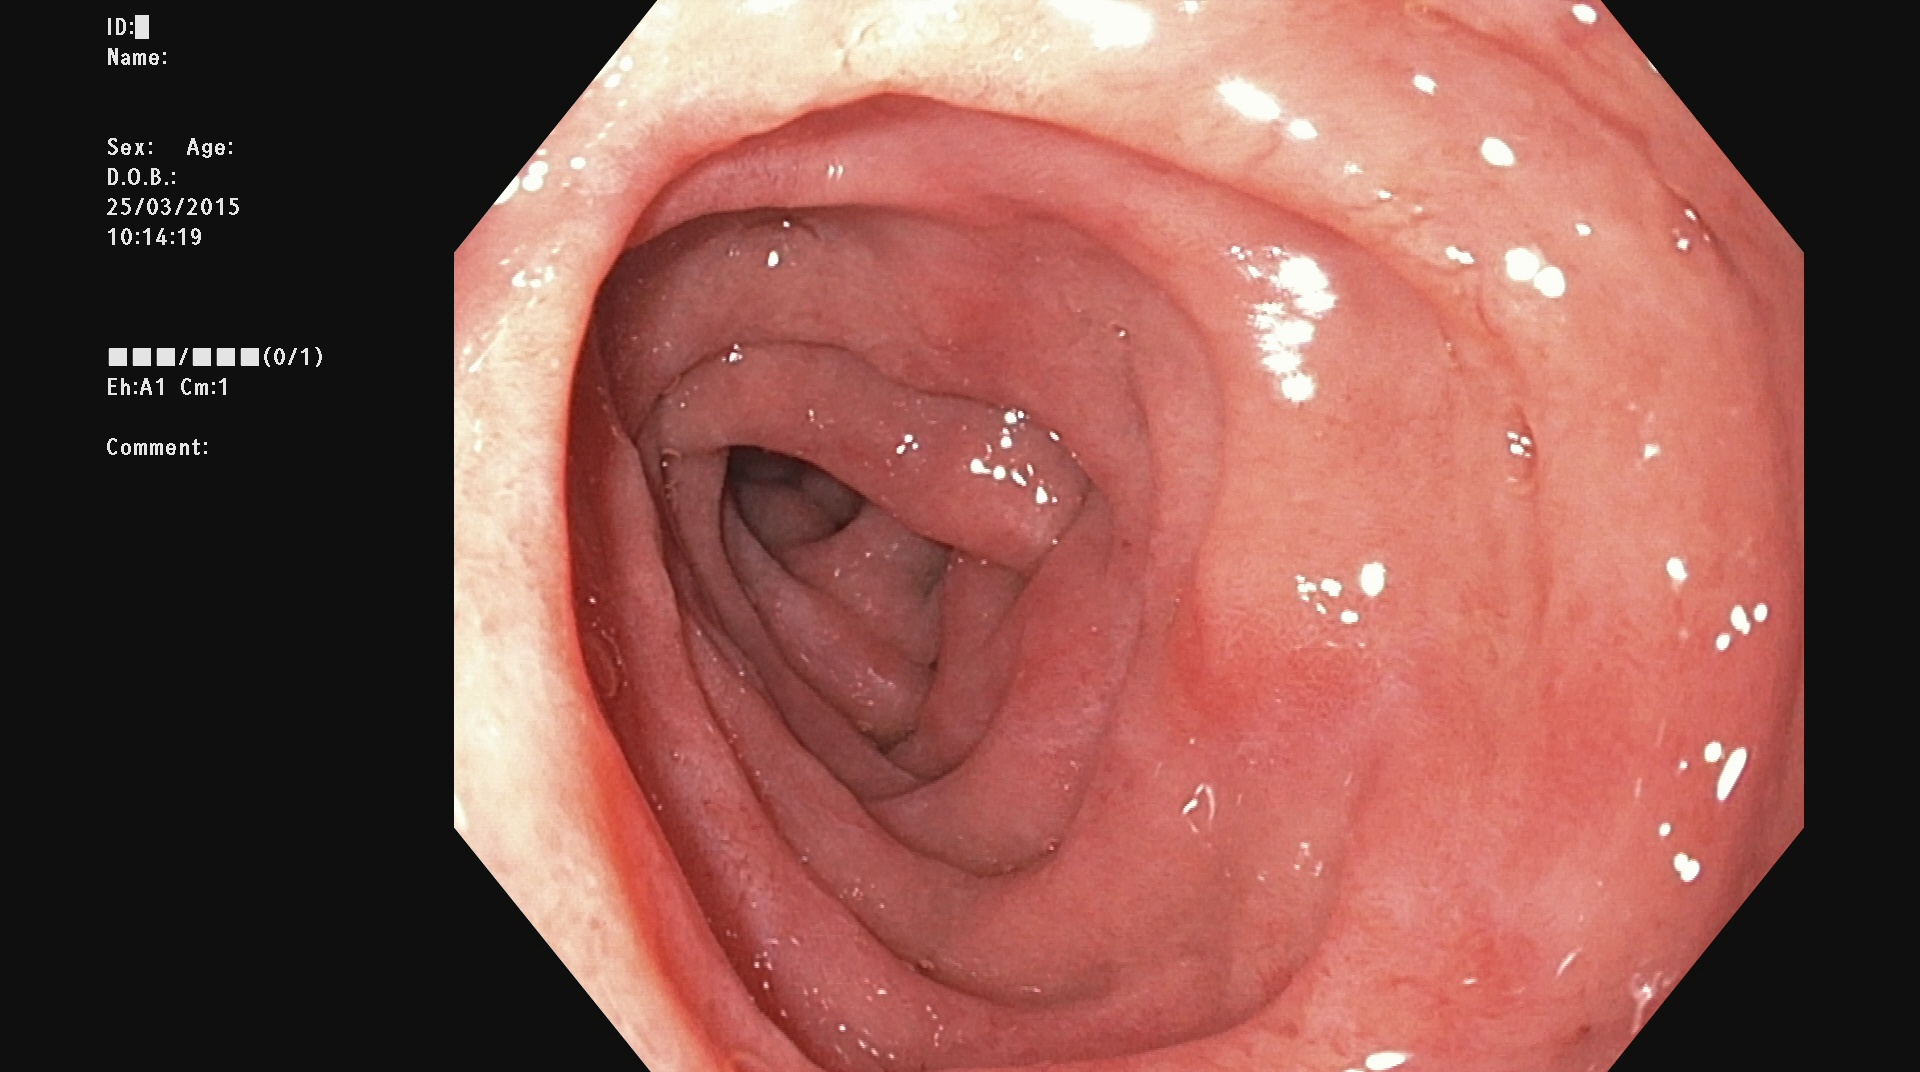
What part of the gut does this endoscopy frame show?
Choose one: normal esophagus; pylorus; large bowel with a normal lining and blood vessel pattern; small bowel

small bowel